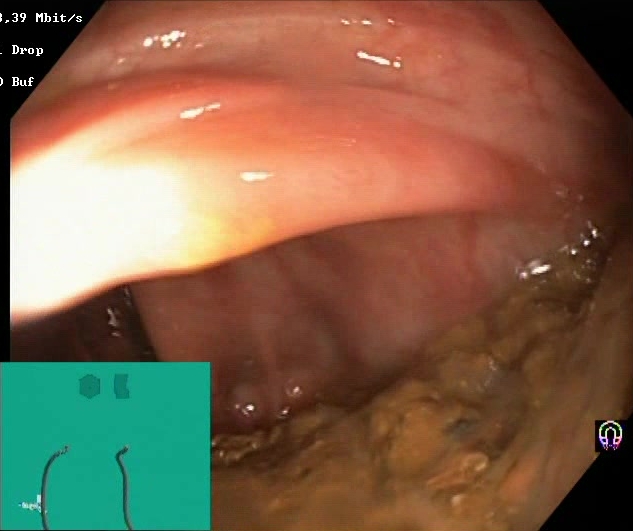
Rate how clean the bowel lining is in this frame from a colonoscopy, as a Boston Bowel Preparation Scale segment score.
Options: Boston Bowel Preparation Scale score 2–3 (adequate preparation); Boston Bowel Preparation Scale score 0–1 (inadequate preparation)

Boston Bowel Preparation Scale score 0–1 (inadequate preparation)